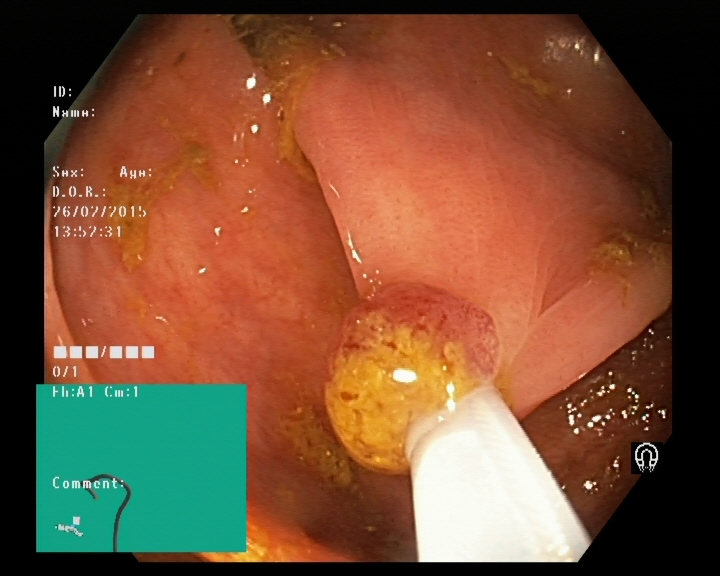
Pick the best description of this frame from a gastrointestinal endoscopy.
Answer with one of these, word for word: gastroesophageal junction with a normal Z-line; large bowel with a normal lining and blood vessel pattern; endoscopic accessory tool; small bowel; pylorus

endoscopic accessory tool